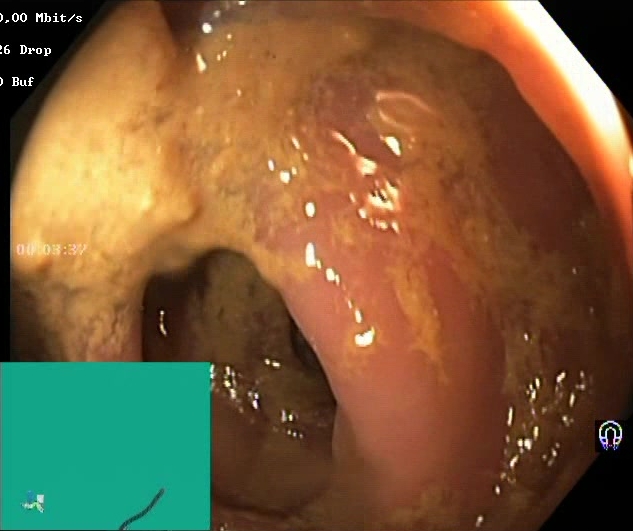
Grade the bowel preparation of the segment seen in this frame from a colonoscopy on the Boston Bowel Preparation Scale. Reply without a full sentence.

Boston Bowel Preparation Scale score 0–1 (inadequate preparation)